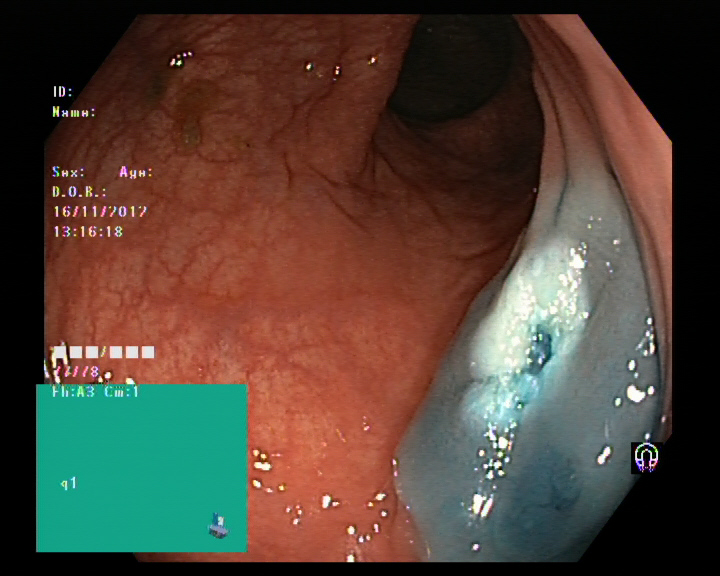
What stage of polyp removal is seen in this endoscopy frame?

dyed resection margin (post-polypectomy)